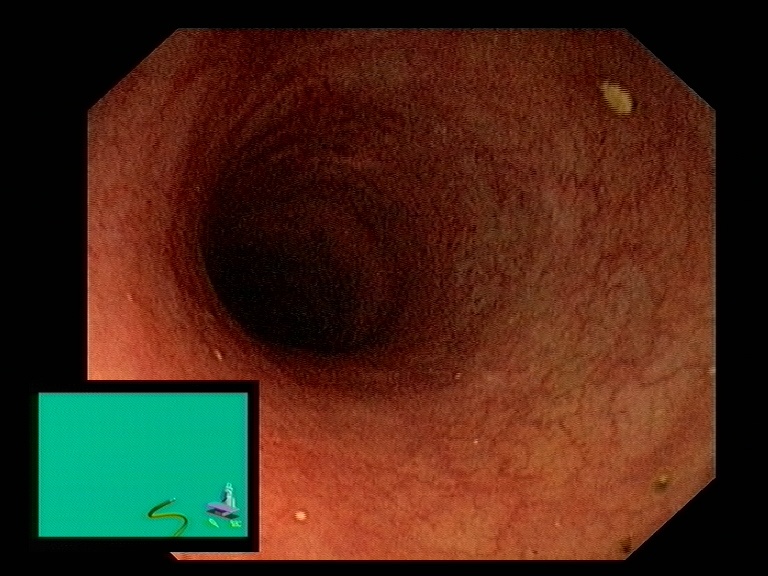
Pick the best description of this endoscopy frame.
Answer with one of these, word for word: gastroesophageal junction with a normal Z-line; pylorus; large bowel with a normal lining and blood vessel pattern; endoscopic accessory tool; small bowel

large bowel with a normal lining and blood vessel pattern